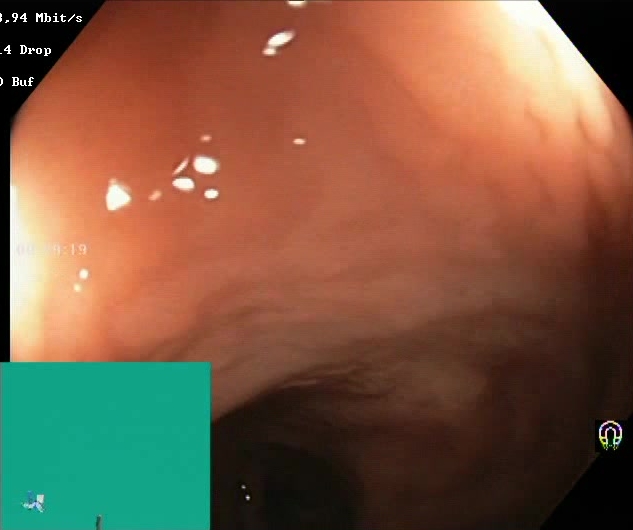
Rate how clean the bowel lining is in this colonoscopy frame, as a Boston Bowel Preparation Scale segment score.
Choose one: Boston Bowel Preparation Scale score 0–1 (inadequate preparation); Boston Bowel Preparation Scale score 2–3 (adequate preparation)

Boston Bowel Preparation Scale score 2–3 (adequate preparation)